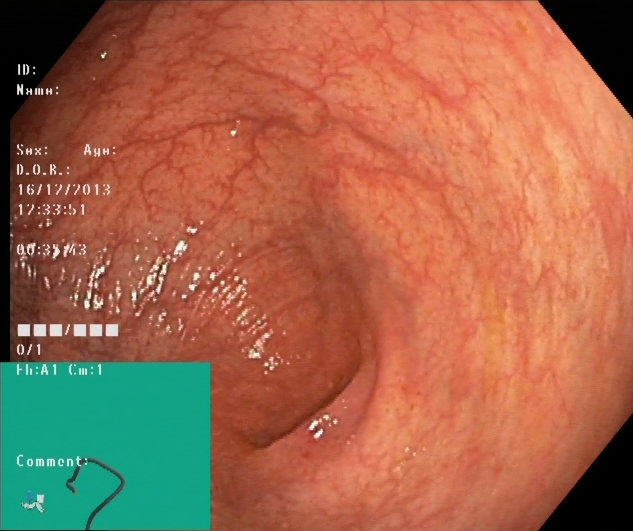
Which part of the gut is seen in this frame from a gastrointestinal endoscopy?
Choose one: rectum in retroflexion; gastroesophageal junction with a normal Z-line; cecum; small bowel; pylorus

cecum